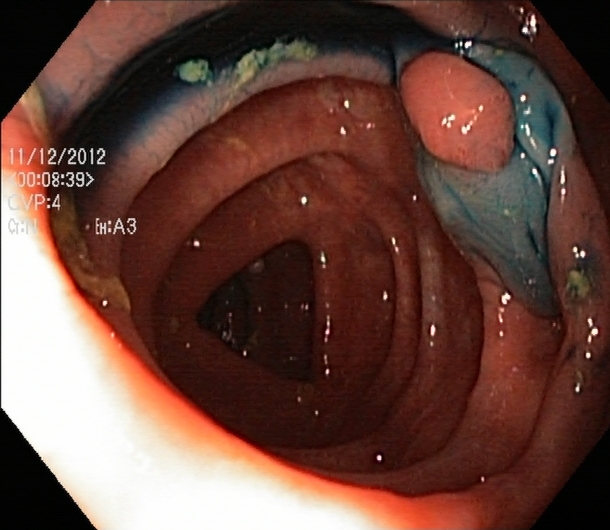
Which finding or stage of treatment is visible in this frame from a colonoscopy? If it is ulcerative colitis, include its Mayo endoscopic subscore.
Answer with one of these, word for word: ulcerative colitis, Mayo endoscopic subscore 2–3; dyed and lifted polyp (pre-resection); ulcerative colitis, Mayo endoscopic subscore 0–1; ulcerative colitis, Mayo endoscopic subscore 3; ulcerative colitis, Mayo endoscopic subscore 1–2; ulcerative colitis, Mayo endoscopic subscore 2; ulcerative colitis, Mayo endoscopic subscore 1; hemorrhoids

dyed and lifted polyp (pre-resection)